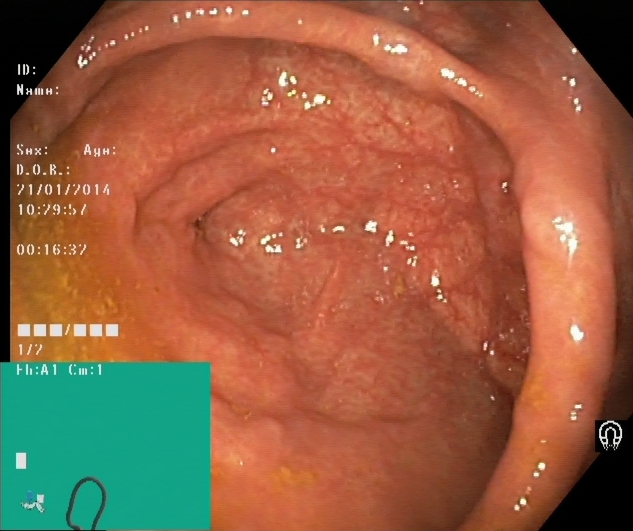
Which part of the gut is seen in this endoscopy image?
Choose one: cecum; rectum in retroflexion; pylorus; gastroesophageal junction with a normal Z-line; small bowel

cecum